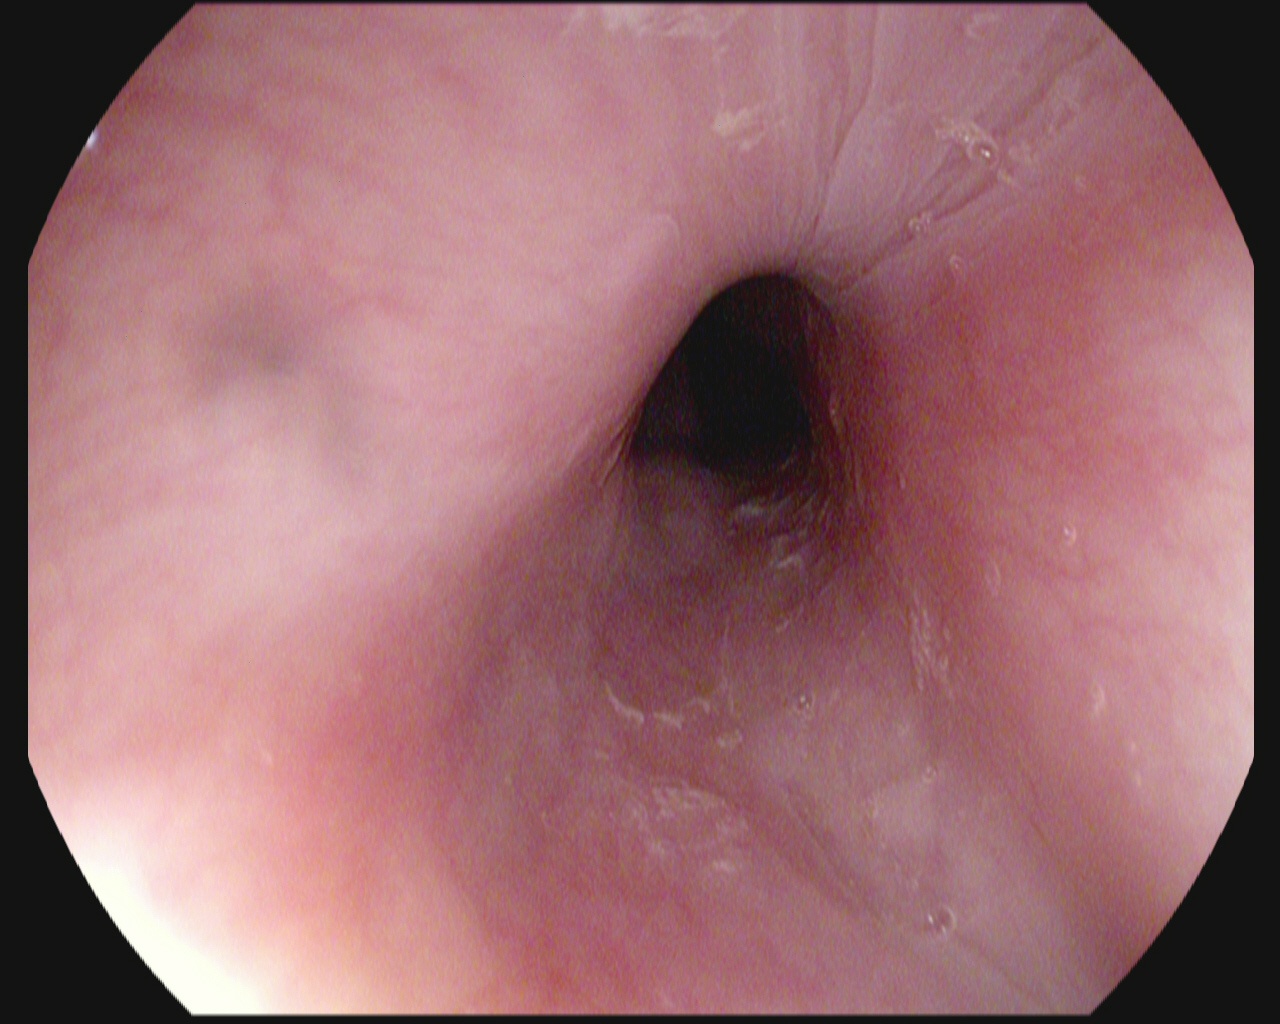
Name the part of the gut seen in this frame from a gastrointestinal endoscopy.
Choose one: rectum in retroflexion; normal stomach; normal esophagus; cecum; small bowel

normal esophagus